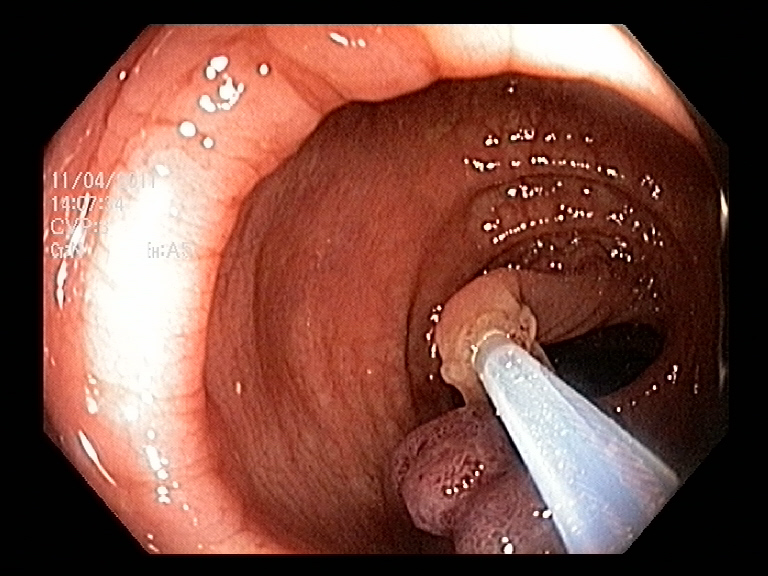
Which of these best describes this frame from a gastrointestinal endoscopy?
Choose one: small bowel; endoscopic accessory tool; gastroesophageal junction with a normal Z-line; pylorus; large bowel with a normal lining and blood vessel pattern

endoscopic accessory tool